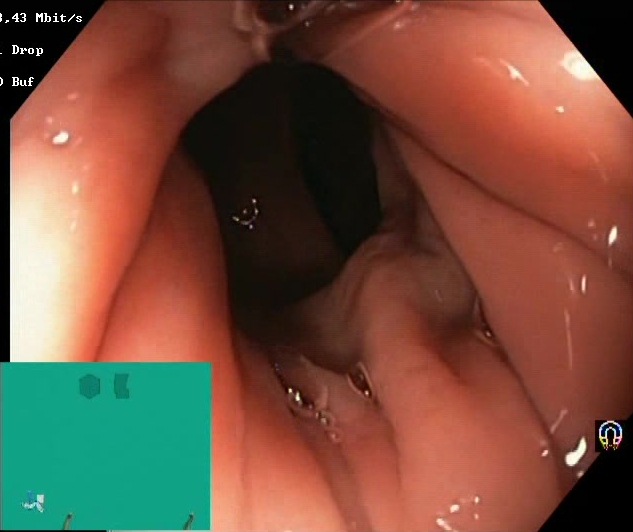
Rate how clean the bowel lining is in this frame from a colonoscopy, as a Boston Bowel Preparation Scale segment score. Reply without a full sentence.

Boston Bowel Preparation Scale score 2–3 (adequate preparation)